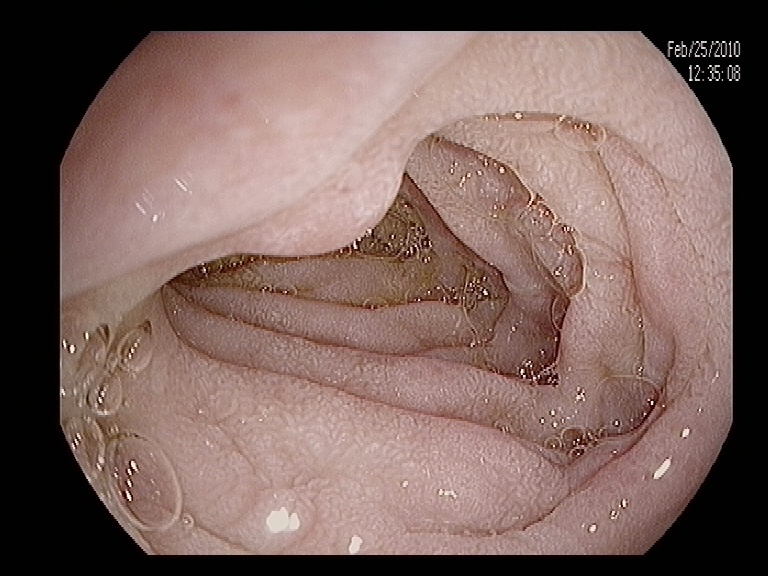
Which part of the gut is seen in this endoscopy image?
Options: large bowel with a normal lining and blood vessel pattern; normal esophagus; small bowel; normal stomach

small bowel